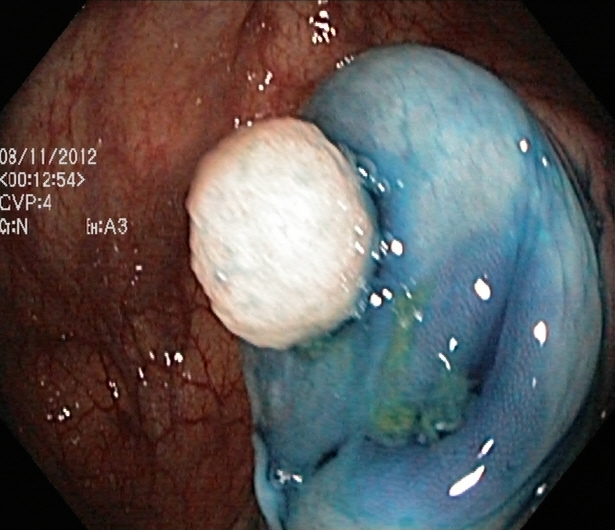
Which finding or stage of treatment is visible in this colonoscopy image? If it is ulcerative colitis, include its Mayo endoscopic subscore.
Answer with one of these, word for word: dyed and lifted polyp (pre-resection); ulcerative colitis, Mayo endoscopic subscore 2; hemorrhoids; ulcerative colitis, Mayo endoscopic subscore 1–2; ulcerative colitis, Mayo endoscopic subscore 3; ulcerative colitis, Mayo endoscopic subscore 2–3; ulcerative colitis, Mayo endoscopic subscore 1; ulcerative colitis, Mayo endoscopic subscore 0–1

dyed and lifted polyp (pre-resection)